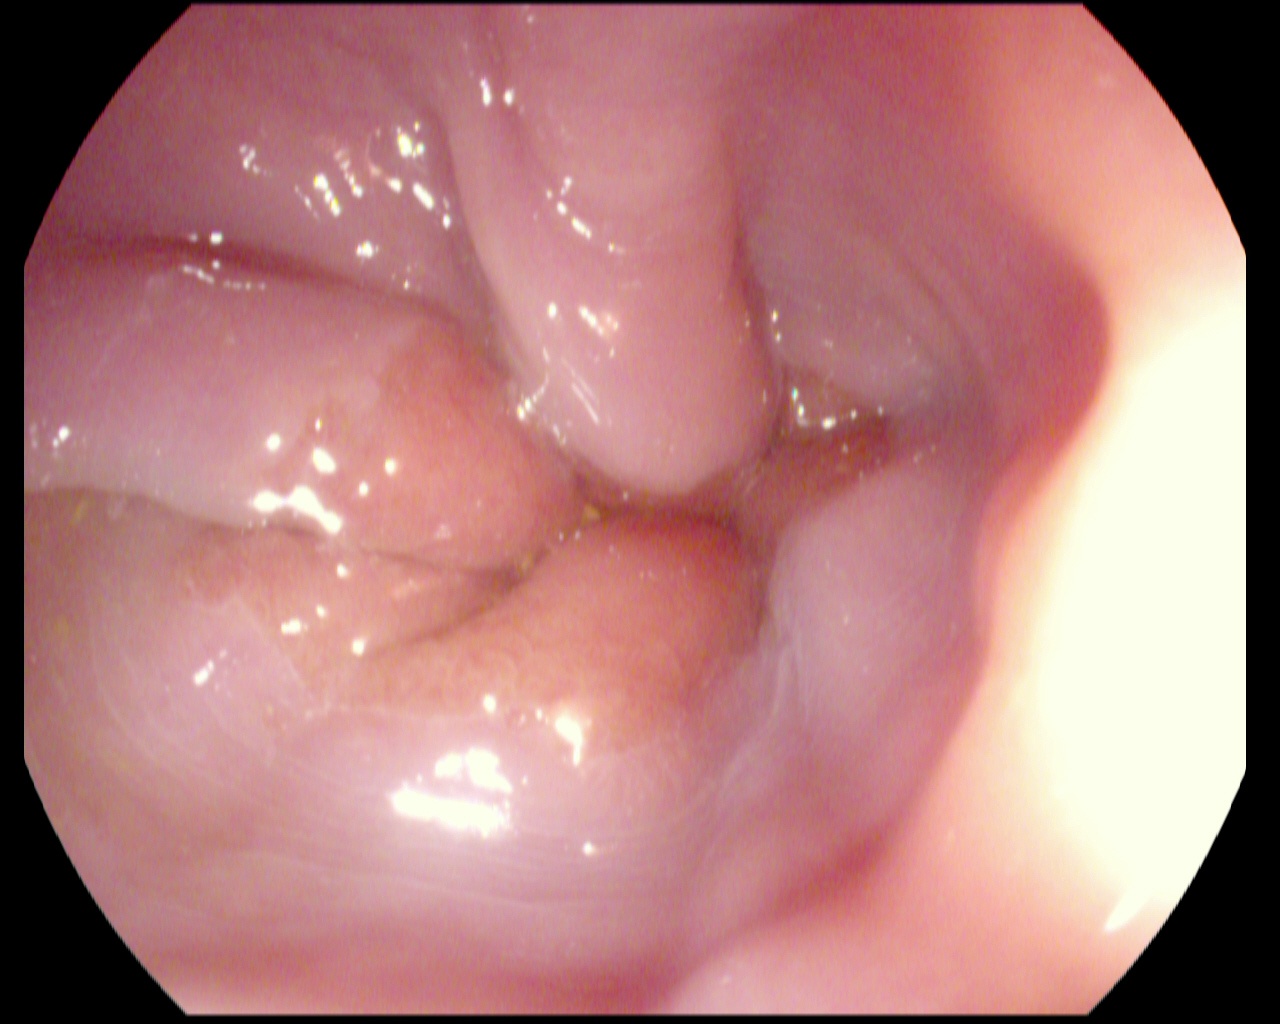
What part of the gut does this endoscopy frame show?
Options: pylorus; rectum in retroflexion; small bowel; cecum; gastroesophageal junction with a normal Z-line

gastroesophageal junction with a normal Z-line